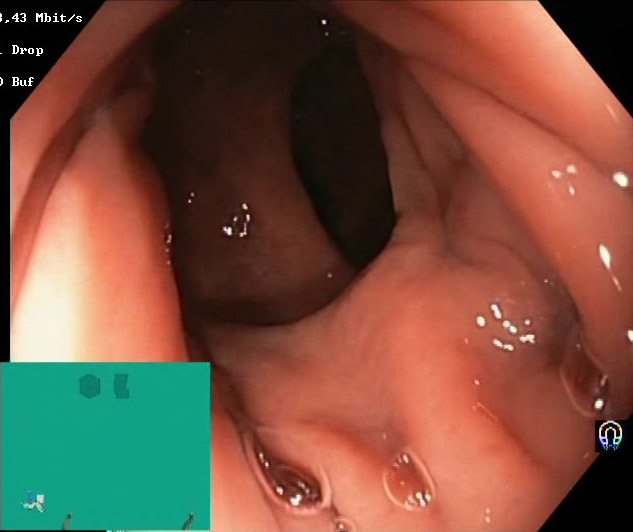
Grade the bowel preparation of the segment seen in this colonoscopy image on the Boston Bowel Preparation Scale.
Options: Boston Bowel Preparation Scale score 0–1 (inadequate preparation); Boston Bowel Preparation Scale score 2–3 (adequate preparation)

Boston Bowel Preparation Scale score 2–3 (adequate preparation)